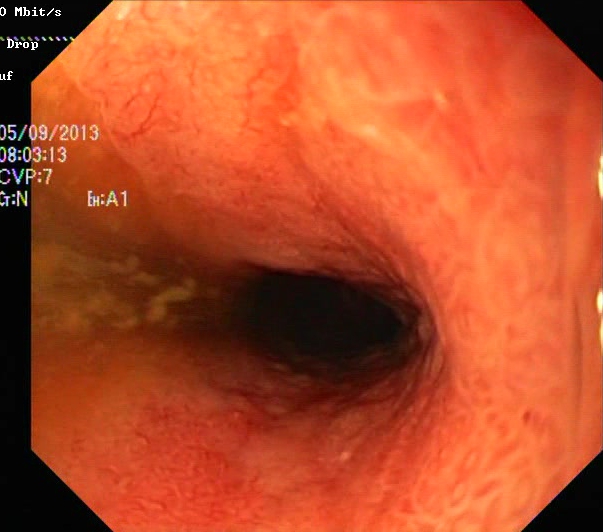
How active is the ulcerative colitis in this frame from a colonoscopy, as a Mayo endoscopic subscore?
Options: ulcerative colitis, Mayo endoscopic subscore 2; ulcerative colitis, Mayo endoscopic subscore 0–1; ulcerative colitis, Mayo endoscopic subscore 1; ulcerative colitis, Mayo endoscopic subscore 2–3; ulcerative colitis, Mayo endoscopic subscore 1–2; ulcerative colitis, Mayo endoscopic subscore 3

ulcerative colitis, Mayo endoscopic subscore 2